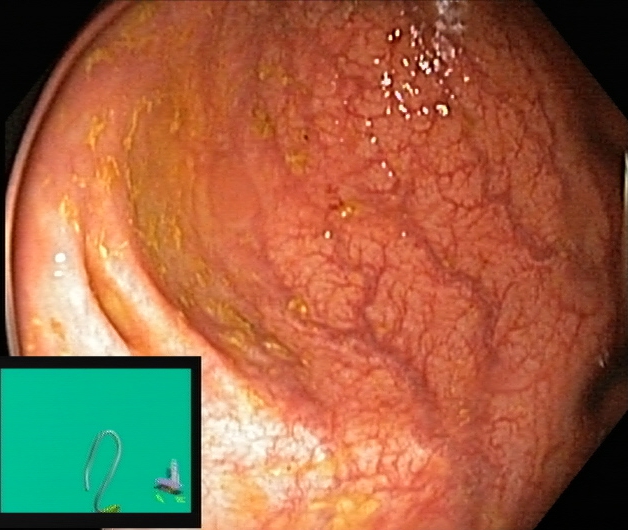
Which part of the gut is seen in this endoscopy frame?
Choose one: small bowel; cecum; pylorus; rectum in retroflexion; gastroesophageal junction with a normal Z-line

cecum